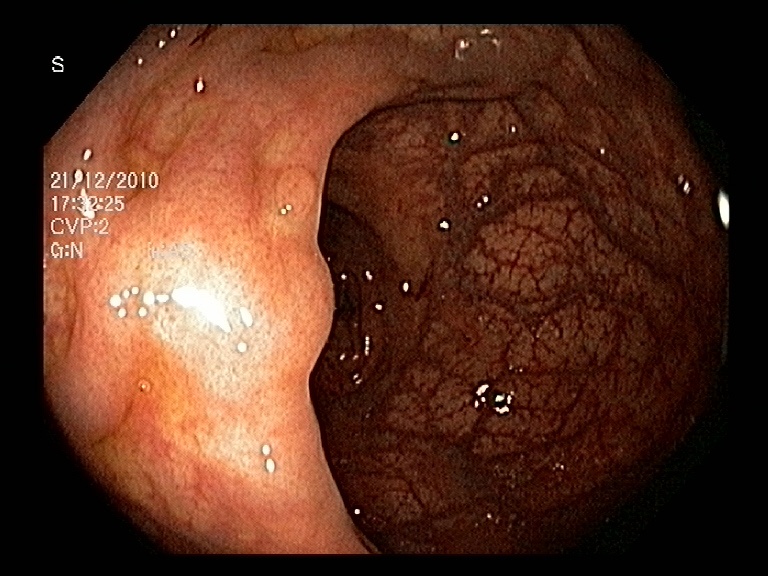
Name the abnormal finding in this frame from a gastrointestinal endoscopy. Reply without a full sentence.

colon polyp